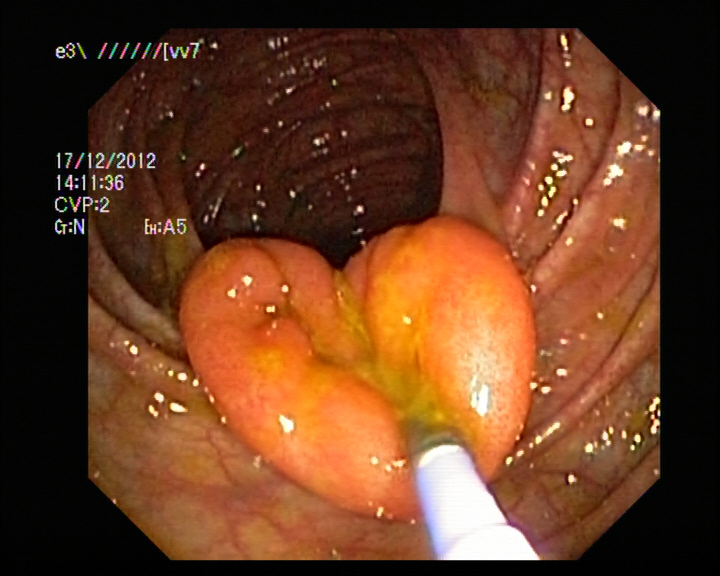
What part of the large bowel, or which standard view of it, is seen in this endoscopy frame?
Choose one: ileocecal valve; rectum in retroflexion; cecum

ileocecal valve